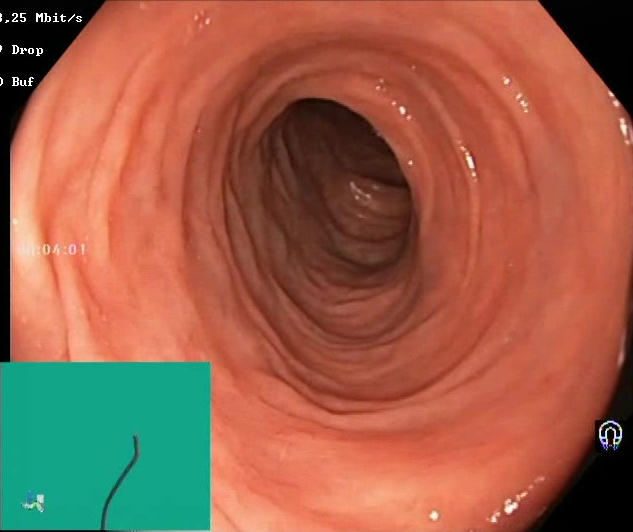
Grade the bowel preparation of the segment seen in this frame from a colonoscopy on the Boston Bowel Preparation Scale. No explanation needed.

Boston Bowel Preparation Scale score 2–3 (adequate preparation)